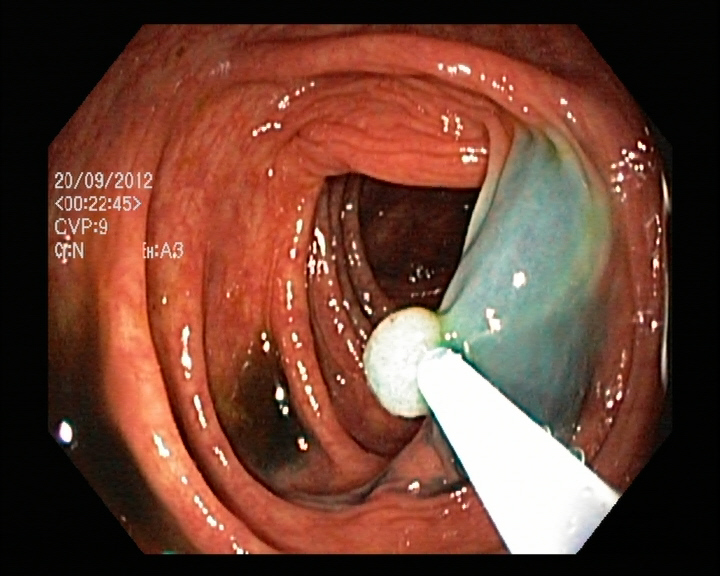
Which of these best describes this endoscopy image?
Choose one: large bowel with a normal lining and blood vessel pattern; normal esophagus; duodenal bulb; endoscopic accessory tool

endoscopic accessory tool